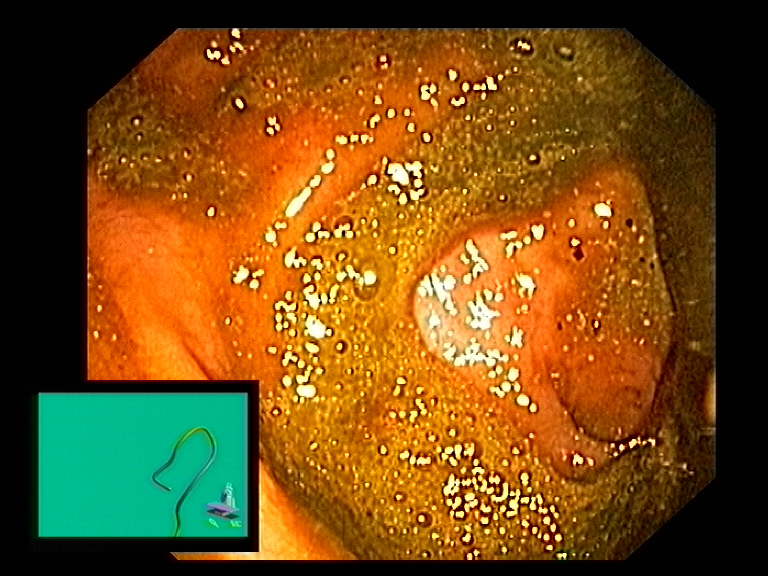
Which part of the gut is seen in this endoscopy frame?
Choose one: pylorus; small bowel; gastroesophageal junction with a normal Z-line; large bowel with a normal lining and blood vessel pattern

large bowel with a normal lining and blood vessel pattern